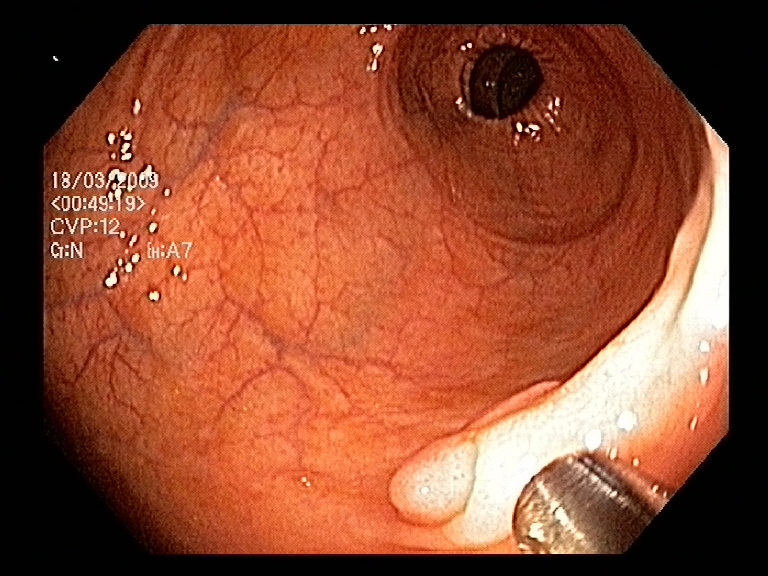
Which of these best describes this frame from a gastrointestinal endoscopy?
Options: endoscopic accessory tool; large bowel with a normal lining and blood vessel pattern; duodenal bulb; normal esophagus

endoscopic accessory tool